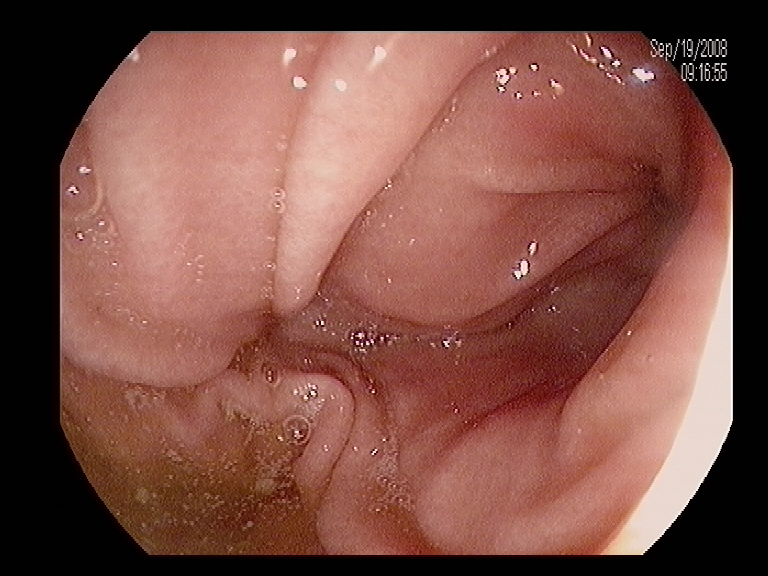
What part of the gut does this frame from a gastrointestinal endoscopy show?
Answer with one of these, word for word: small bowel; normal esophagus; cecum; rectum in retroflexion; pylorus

pylorus